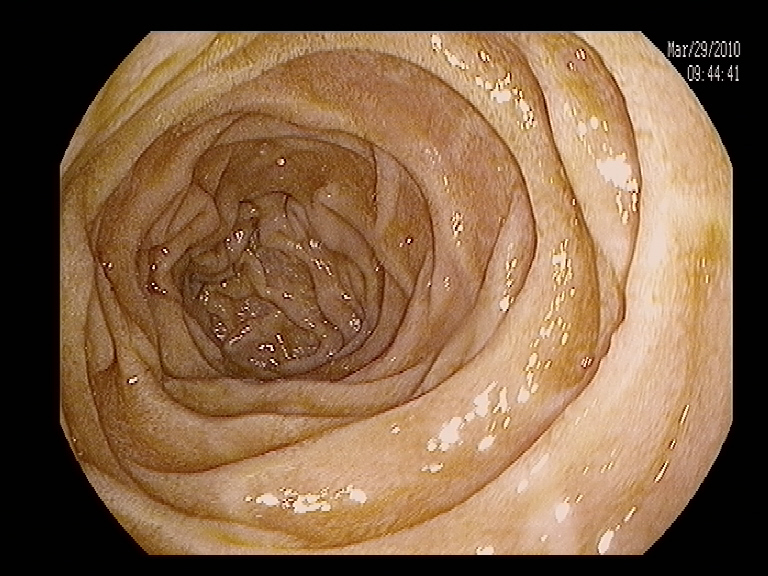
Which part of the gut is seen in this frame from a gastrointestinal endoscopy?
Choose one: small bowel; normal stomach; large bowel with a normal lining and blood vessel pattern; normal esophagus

small bowel